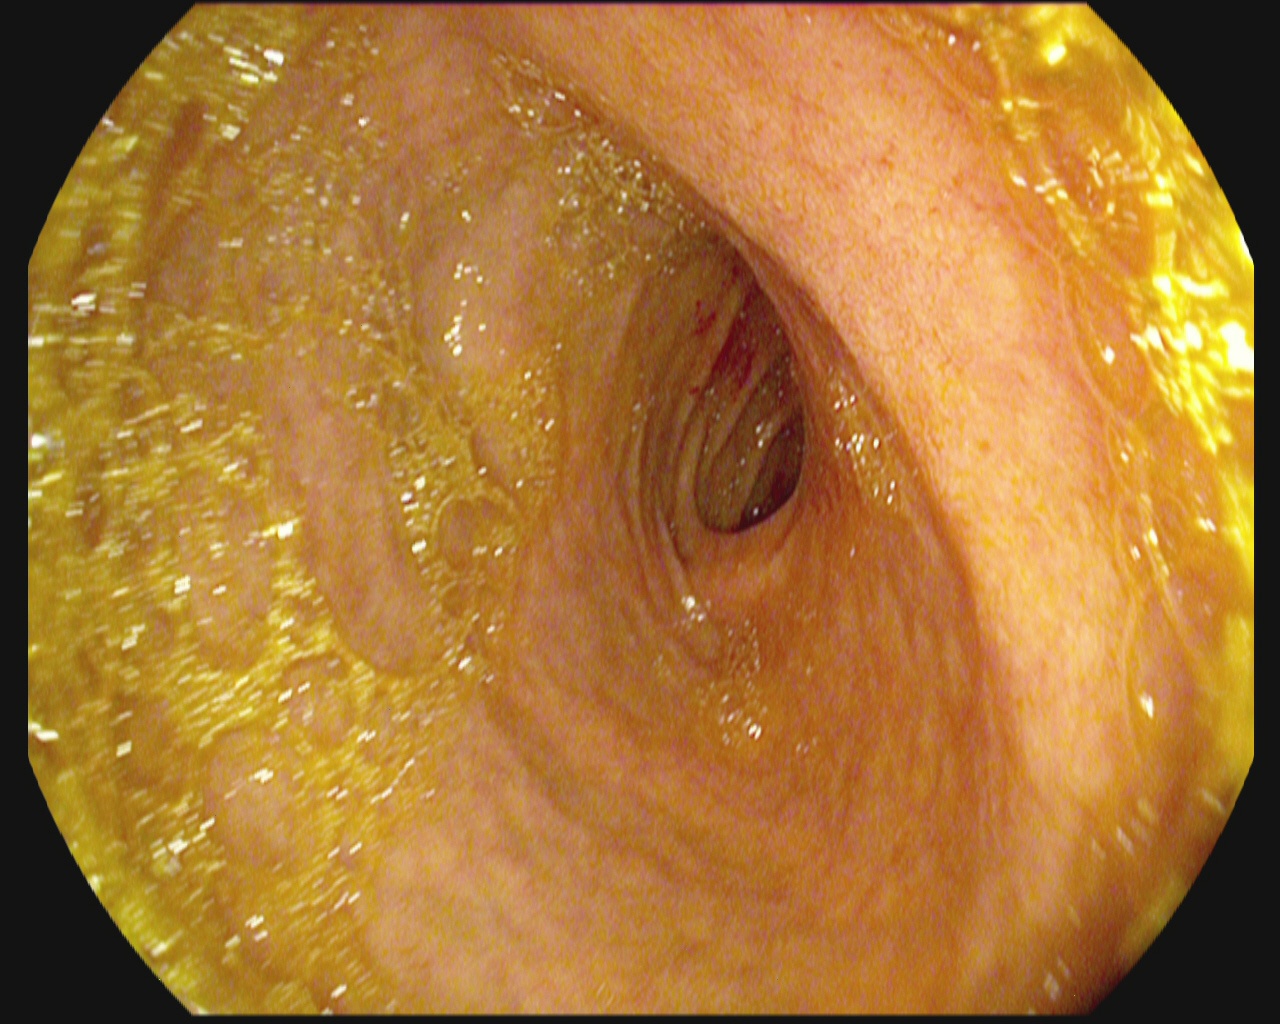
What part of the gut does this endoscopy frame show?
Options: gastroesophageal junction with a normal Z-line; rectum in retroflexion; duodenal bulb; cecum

duodenal bulb